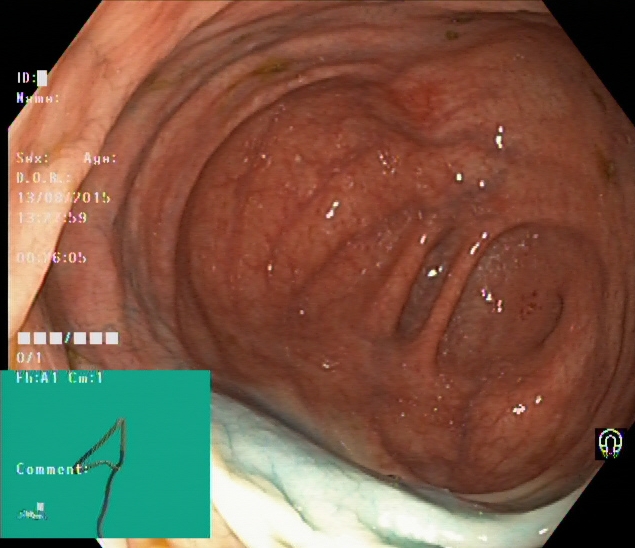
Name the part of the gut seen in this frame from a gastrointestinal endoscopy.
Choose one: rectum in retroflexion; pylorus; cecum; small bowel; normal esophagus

cecum